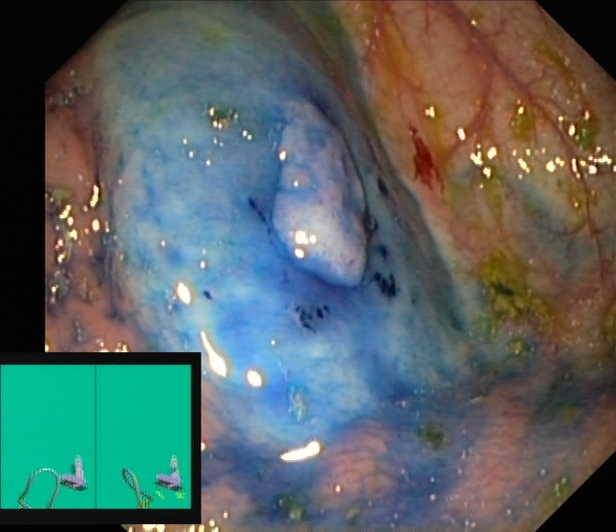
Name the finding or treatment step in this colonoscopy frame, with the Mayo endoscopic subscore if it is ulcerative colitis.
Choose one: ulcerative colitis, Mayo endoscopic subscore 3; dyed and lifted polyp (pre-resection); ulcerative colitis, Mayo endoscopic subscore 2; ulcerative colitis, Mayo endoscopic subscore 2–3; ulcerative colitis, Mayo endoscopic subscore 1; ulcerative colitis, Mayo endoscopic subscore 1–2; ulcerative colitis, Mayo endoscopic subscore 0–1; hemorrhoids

dyed and lifted polyp (pre-resection)